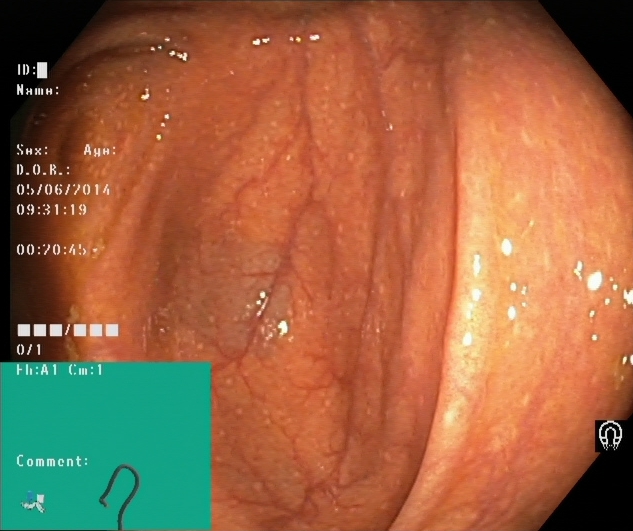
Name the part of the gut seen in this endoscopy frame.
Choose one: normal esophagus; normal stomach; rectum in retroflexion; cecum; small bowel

cecum